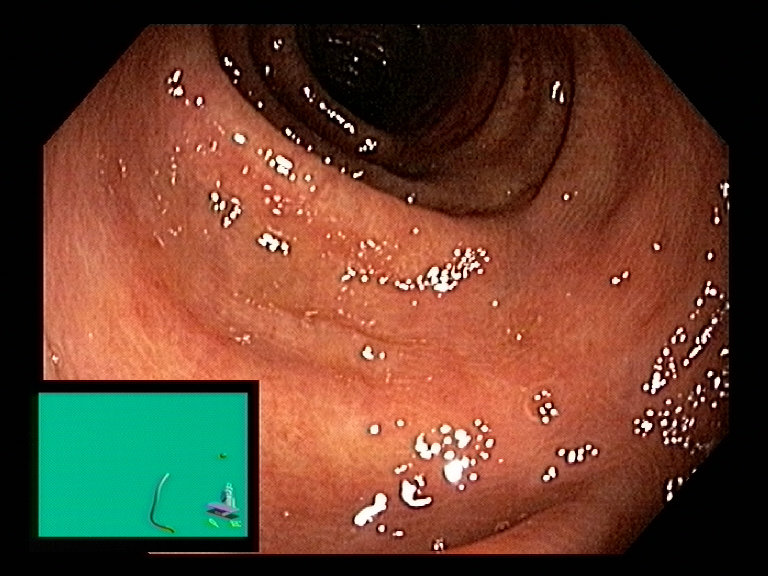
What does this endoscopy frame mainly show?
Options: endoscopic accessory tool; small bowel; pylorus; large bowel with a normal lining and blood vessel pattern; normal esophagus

large bowel with a normal lining and blood vessel pattern